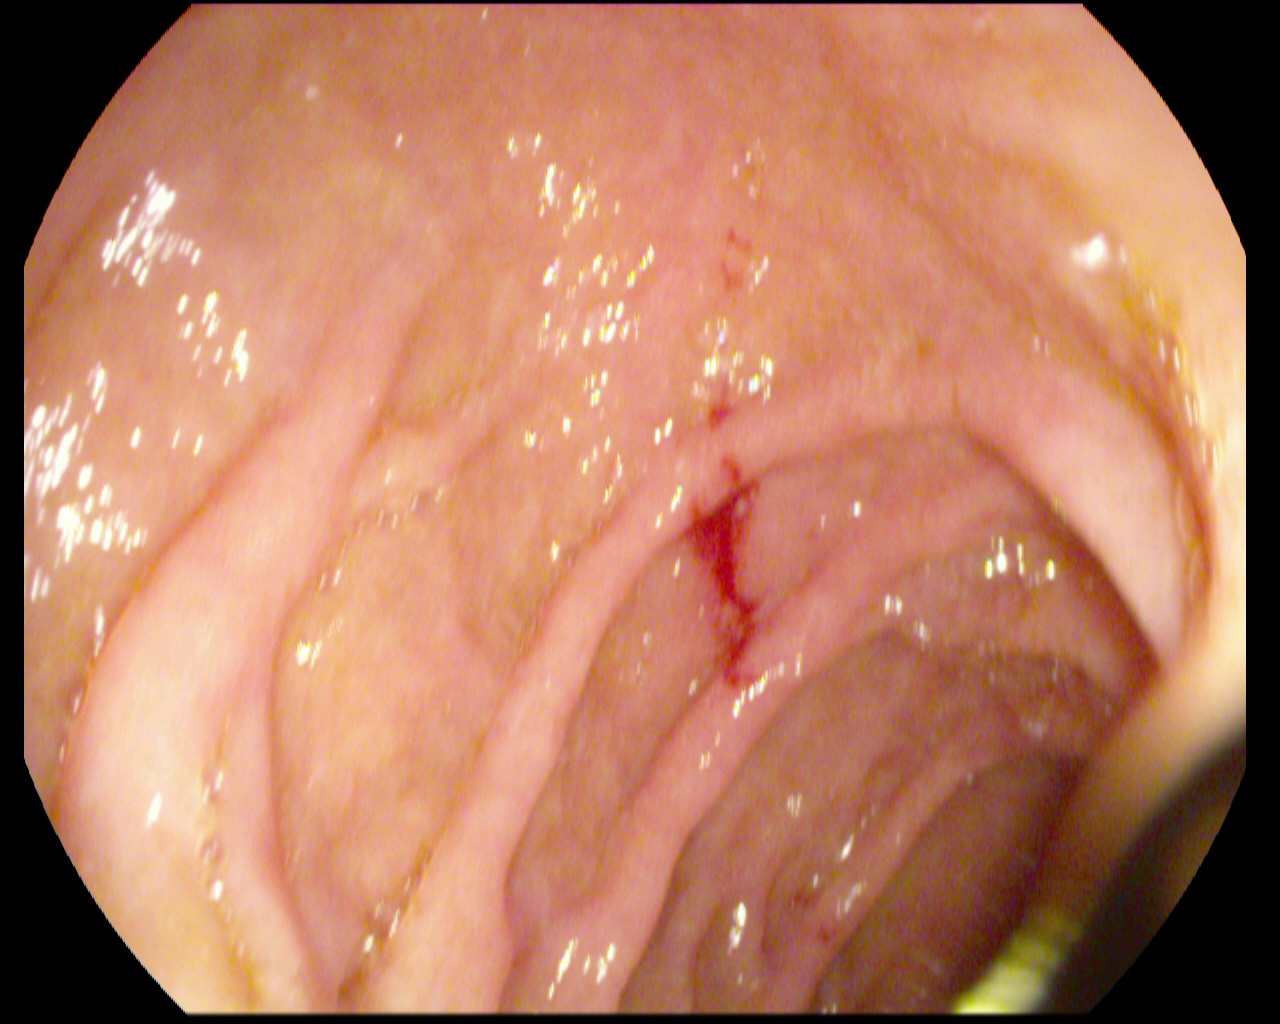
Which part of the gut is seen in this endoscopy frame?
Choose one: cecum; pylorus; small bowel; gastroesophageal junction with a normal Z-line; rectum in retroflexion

small bowel